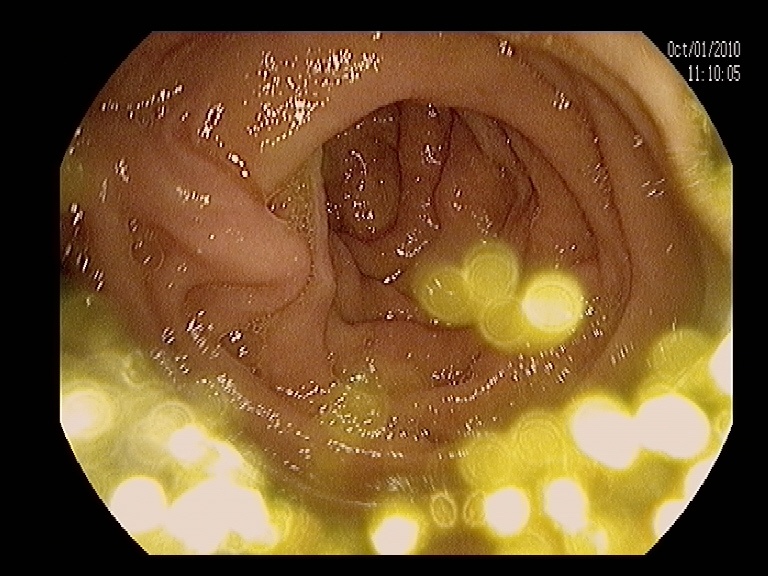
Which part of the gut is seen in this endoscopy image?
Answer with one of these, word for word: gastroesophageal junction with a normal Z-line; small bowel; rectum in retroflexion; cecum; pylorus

small bowel